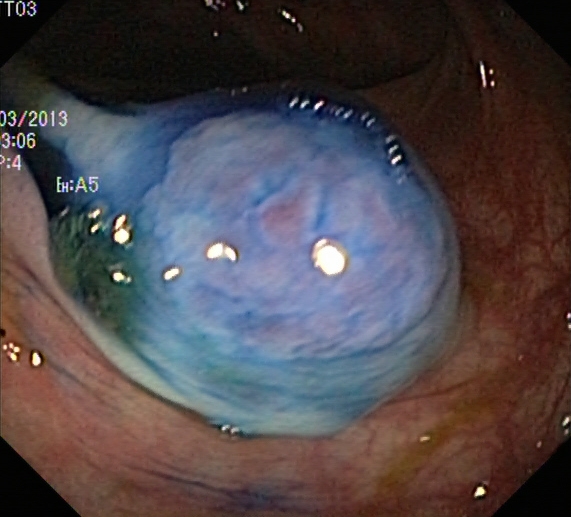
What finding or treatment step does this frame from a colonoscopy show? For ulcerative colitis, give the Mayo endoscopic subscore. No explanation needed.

dyed and lifted polyp (pre-resection)